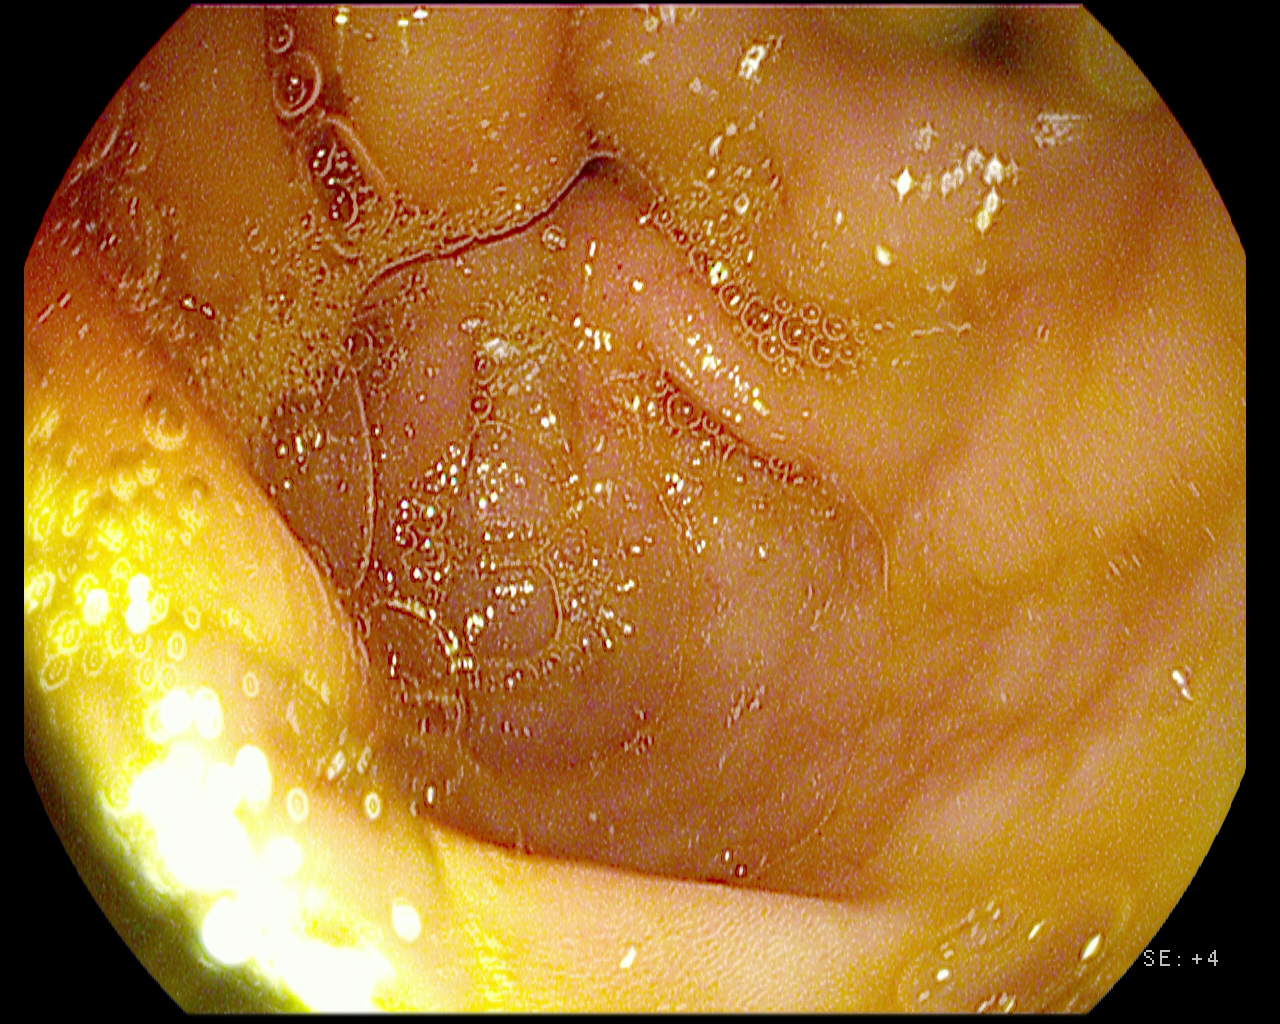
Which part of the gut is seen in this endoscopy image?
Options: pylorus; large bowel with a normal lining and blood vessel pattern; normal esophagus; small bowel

pylorus